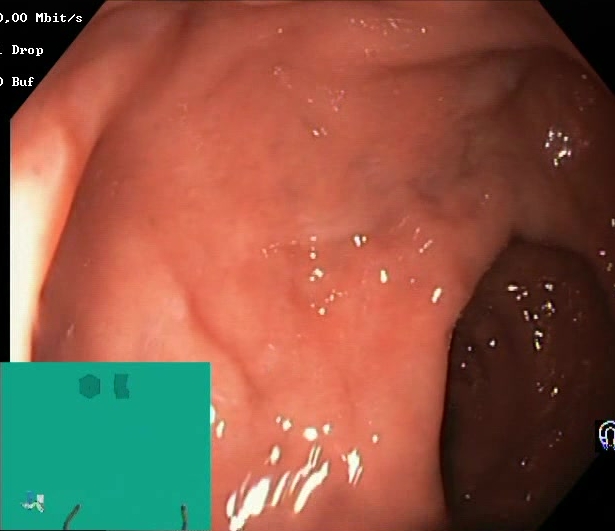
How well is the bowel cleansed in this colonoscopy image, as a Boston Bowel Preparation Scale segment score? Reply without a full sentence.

Boston Bowel Preparation Scale score 2–3 (adequate preparation)